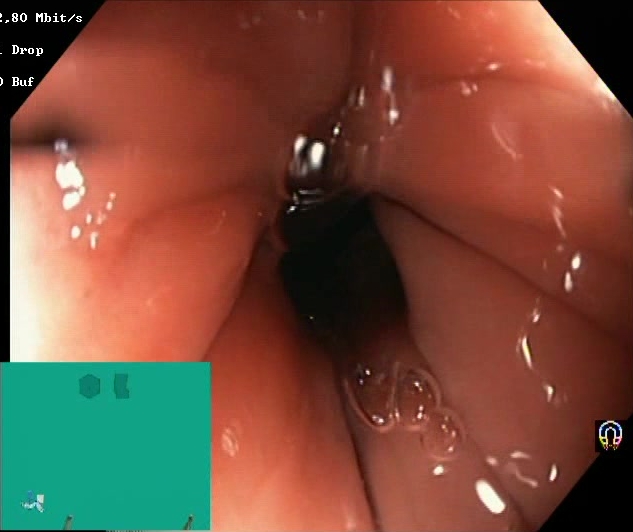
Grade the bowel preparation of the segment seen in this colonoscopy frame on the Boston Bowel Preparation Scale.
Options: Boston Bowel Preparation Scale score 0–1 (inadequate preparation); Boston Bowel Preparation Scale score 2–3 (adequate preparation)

Boston Bowel Preparation Scale score 2–3 (adequate preparation)